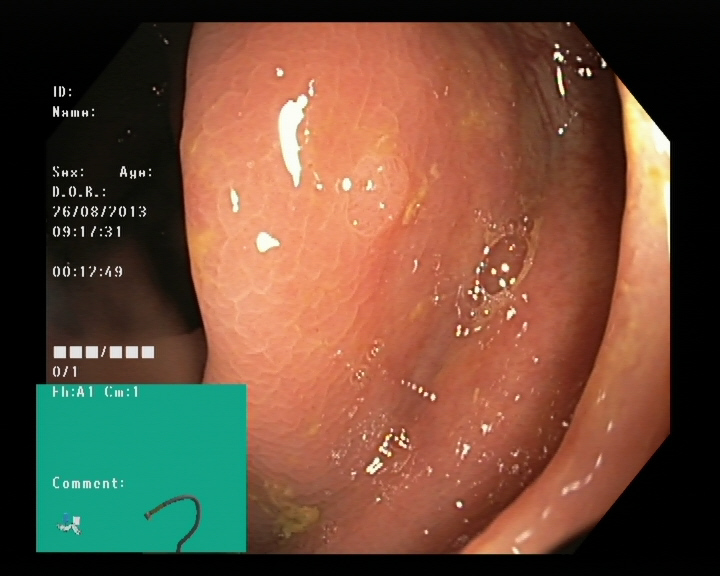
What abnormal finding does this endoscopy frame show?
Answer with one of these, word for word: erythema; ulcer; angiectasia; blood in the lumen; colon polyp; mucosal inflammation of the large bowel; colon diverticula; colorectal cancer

colon polyp